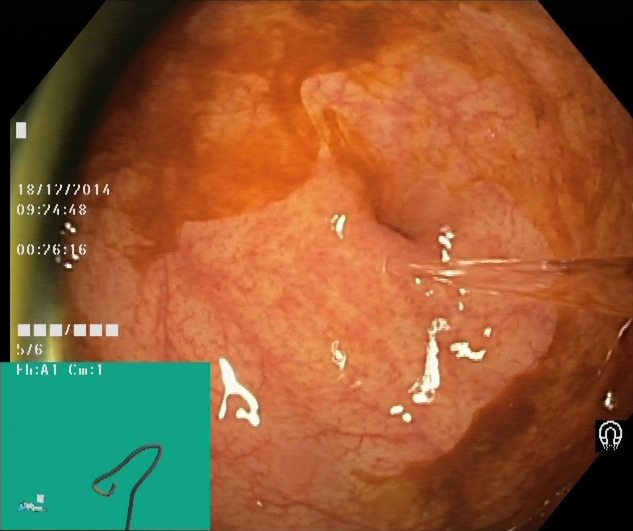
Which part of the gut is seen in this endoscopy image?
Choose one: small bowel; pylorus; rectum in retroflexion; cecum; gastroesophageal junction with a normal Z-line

cecum